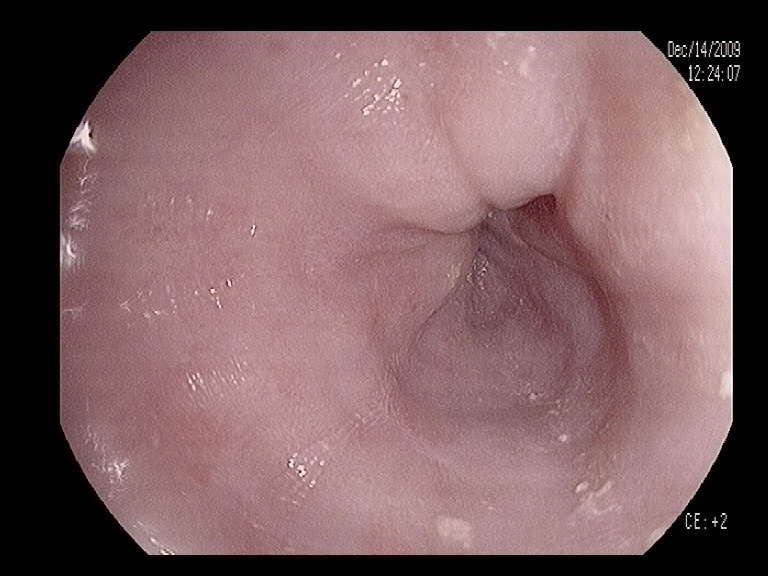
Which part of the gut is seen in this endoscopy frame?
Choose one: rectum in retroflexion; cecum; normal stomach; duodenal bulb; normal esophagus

normal stomach